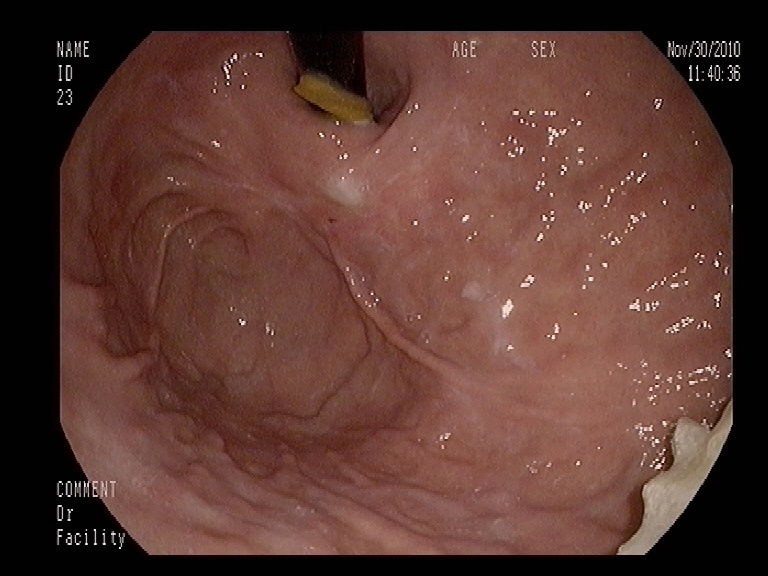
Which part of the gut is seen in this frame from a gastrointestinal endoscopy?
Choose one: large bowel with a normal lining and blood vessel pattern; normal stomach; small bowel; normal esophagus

normal stomach